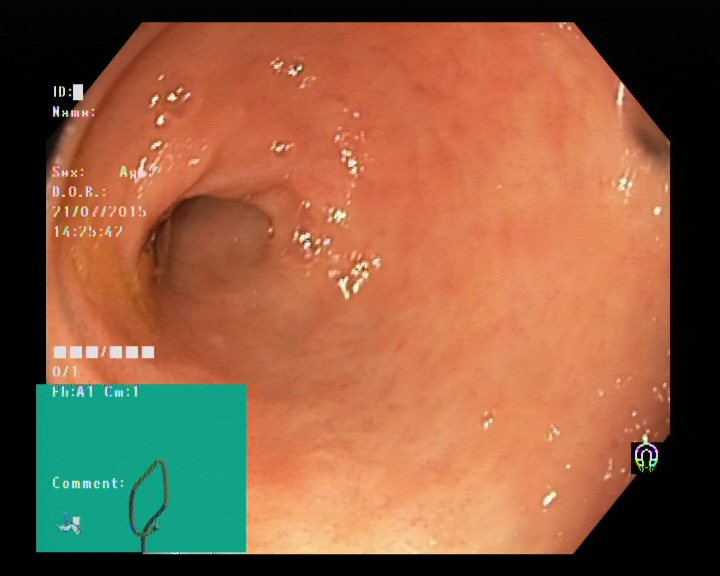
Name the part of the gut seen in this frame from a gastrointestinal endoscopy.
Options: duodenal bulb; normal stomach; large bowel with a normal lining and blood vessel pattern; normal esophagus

large bowel with a normal lining and blood vessel pattern